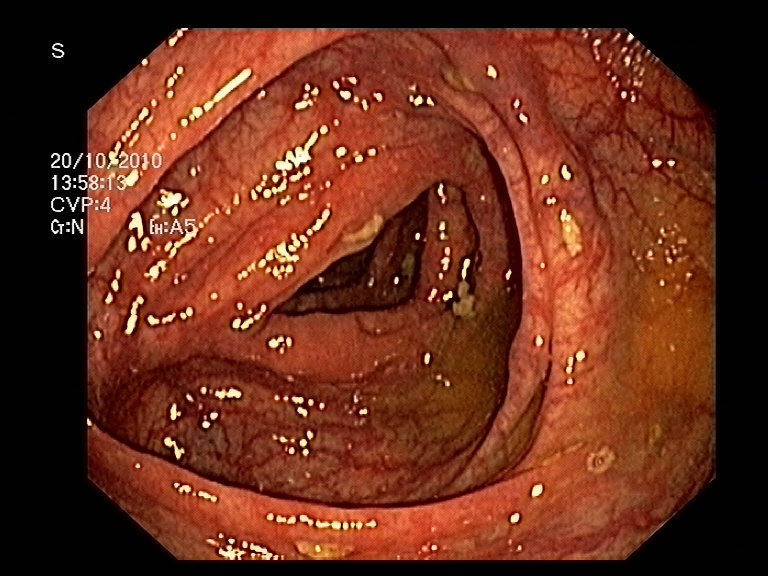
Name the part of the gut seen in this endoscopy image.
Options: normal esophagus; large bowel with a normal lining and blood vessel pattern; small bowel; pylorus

large bowel with a normal lining and blood vessel pattern